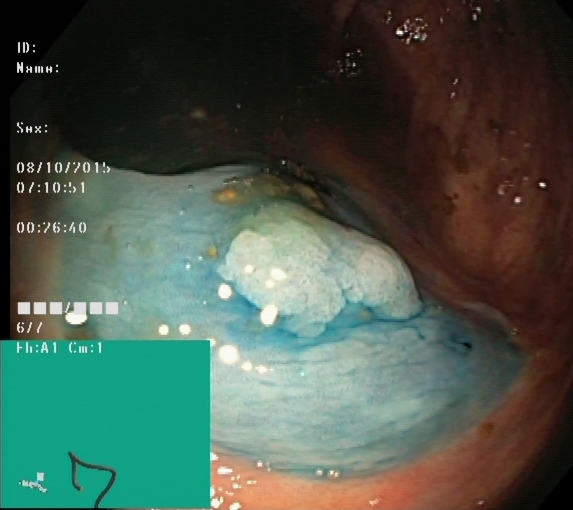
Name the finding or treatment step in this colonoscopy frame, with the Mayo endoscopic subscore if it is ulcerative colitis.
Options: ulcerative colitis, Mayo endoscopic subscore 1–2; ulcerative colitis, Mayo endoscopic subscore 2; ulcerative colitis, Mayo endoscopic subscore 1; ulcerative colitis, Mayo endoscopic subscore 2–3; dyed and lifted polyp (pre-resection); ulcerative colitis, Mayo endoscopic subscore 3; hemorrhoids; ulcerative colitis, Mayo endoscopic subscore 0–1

dyed and lifted polyp (pre-resection)